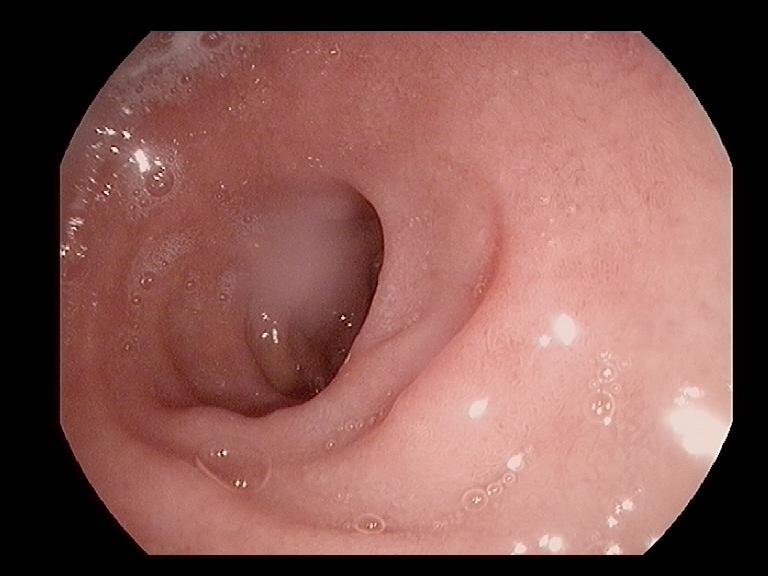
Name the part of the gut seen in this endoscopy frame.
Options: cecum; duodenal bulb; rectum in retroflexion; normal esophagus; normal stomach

duodenal bulb